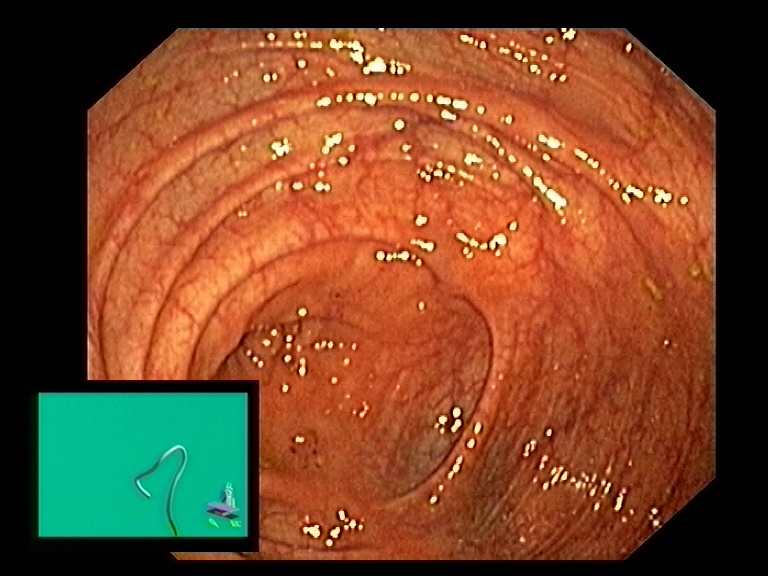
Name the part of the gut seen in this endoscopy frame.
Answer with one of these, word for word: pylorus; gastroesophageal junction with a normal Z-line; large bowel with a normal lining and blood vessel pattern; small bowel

large bowel with a normal lining and blood vessel pattern